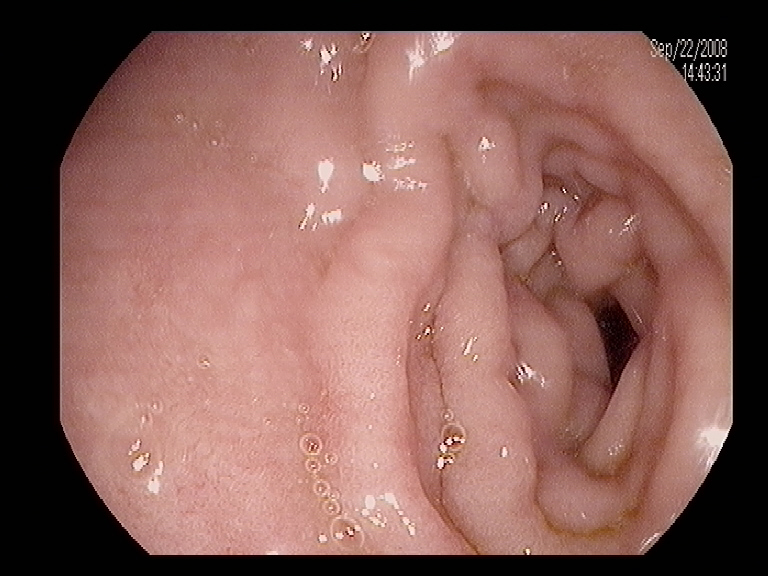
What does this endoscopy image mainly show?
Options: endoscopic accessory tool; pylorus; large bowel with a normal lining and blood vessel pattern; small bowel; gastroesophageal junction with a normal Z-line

small bowel